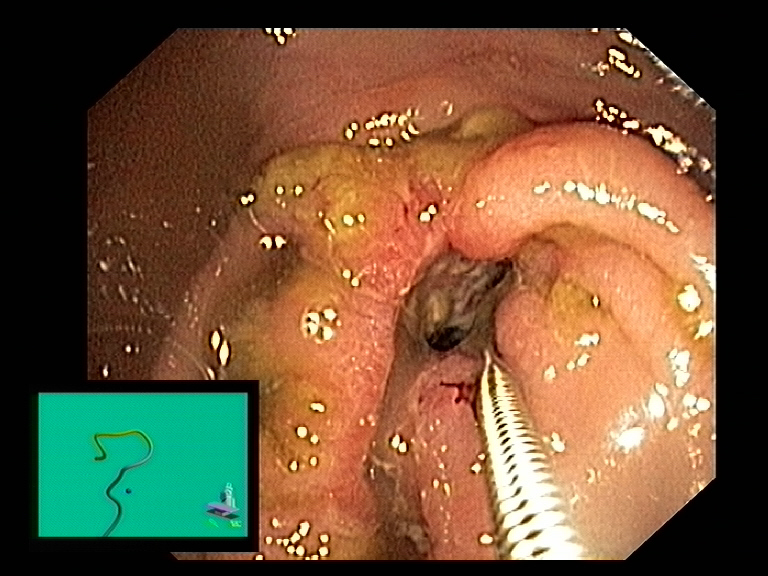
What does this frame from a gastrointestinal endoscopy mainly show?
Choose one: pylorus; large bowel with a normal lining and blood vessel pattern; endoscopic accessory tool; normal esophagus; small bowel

endoscopic accessory tool